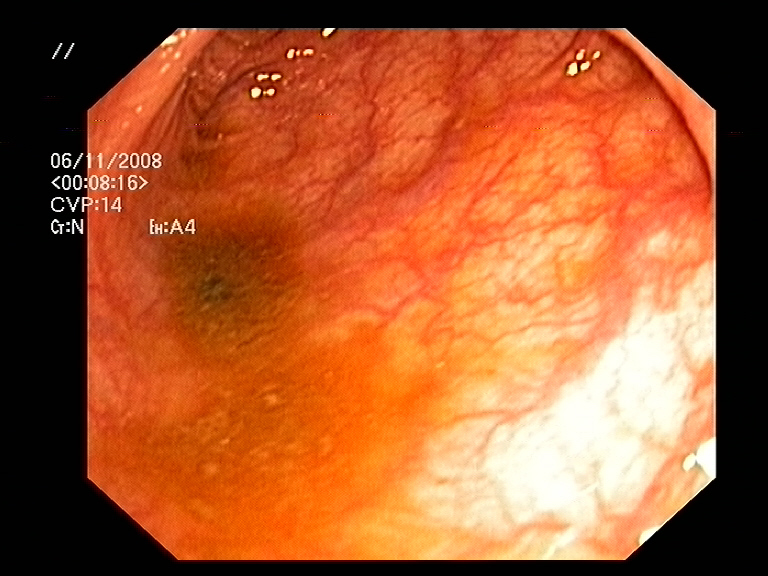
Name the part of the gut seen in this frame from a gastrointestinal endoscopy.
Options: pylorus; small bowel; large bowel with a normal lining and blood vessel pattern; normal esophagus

large bowel with a normal lining and blood vessel pattern